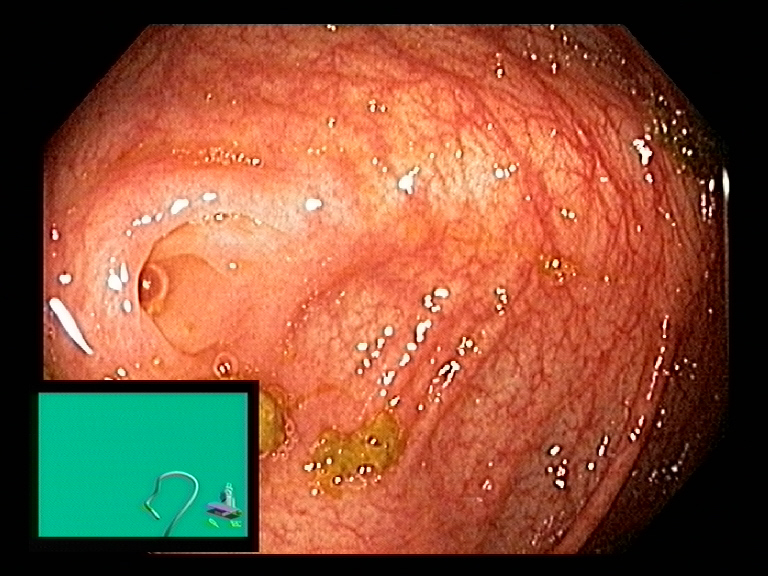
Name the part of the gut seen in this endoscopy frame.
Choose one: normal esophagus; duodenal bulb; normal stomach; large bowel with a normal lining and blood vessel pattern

large bowel with a normal lining and blood vessel pattern